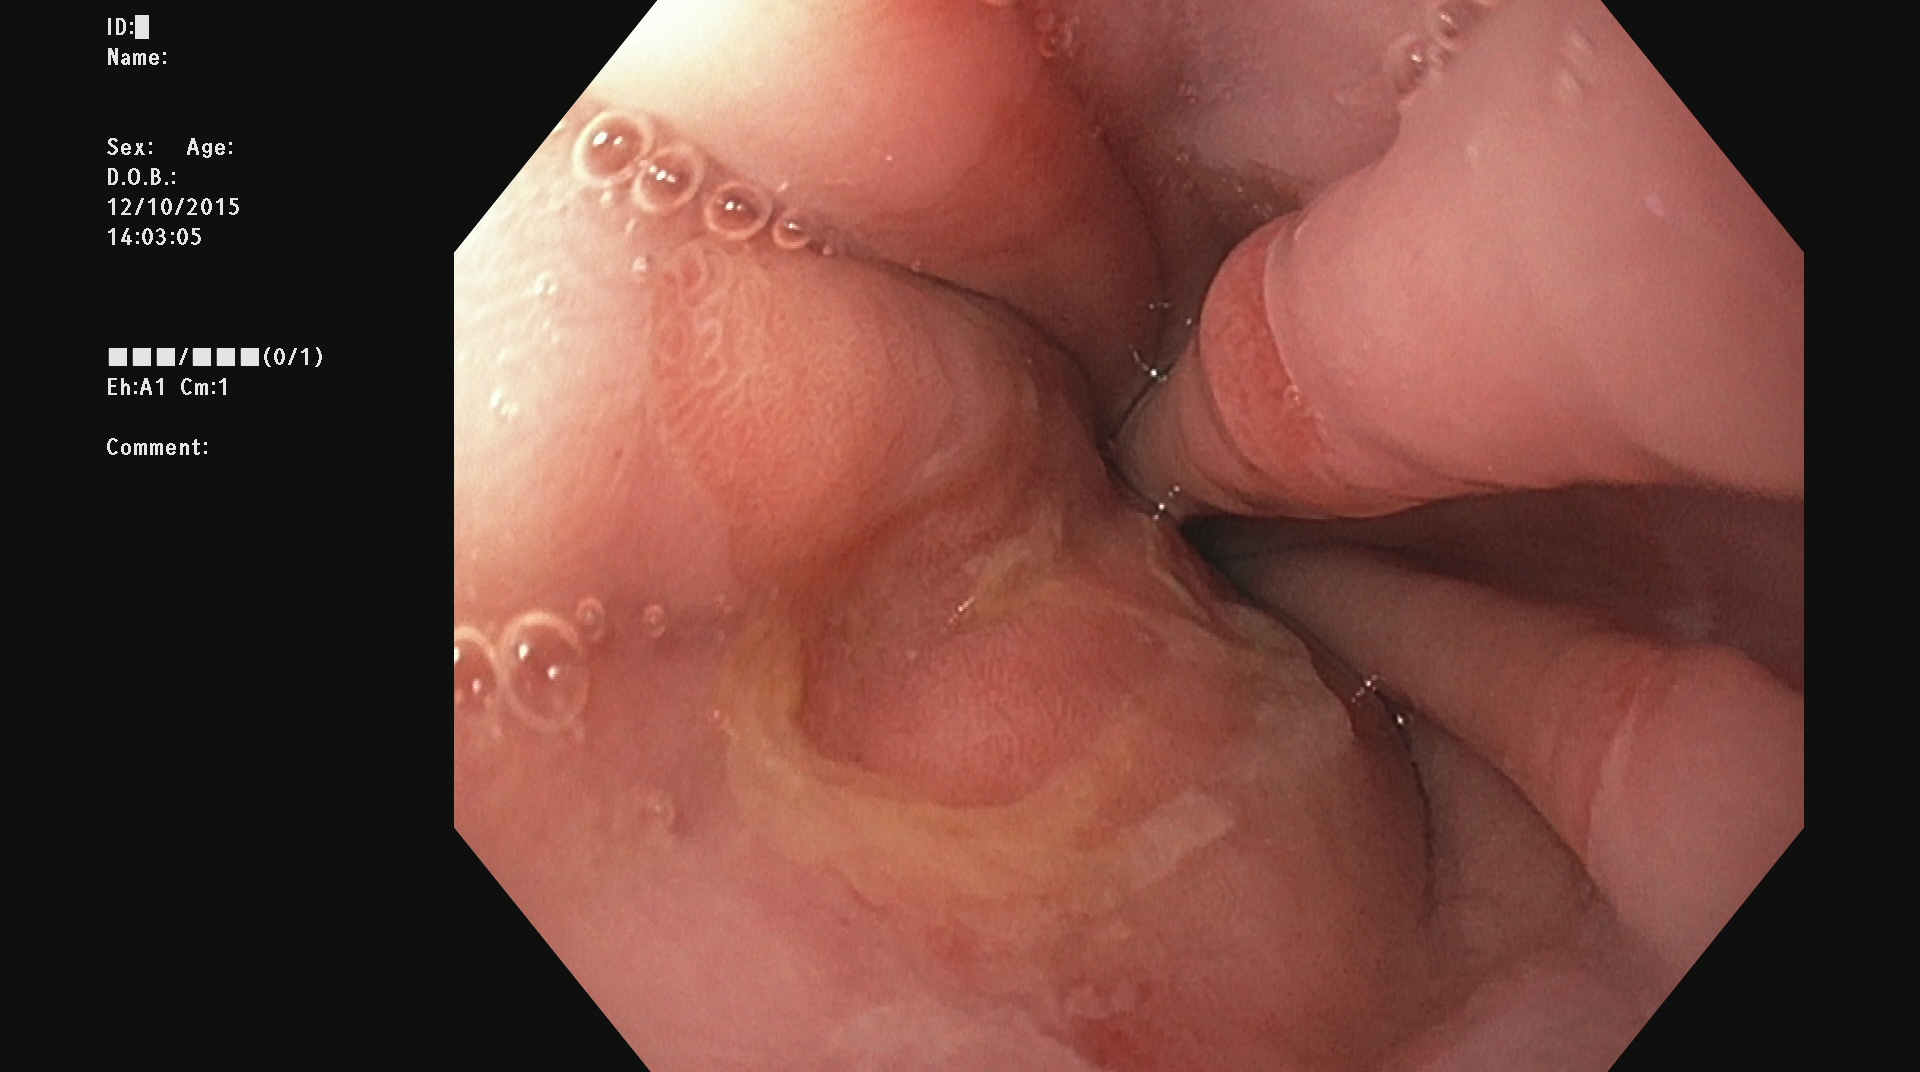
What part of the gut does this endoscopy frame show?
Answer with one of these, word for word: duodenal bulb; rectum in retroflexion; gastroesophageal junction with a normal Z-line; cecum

gastroesophageal junction with a normal Z-line